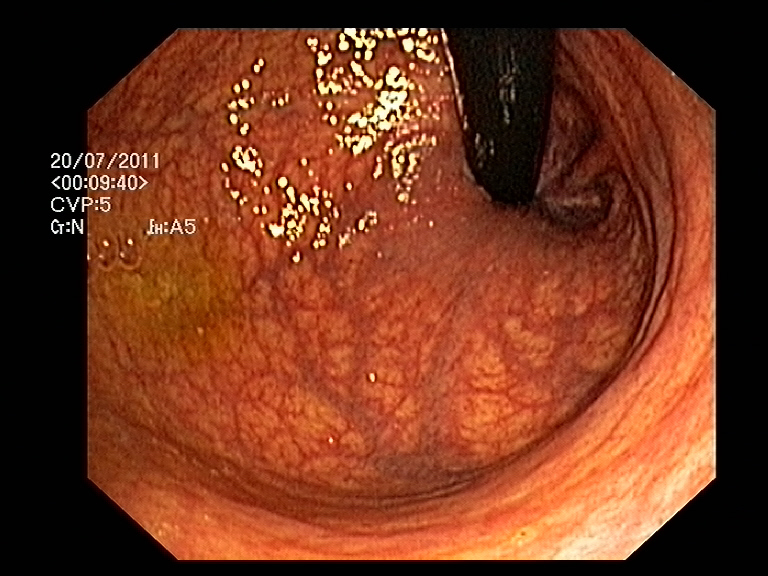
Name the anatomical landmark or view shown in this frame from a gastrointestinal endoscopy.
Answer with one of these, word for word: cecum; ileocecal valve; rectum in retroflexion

rectum in retroflexion